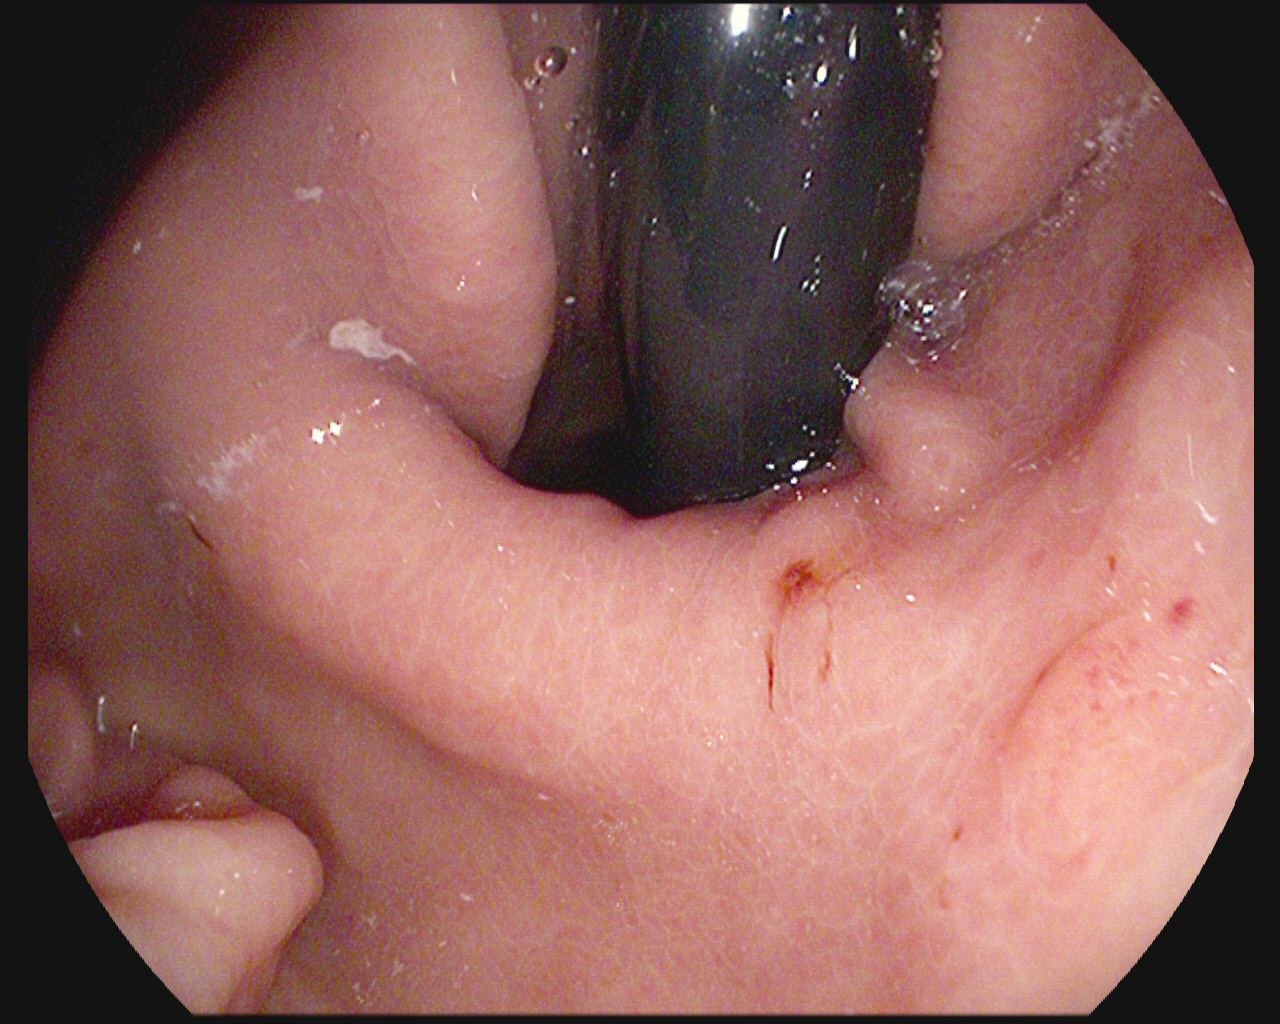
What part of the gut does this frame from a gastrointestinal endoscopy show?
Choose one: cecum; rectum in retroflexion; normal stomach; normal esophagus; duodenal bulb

normal stomach